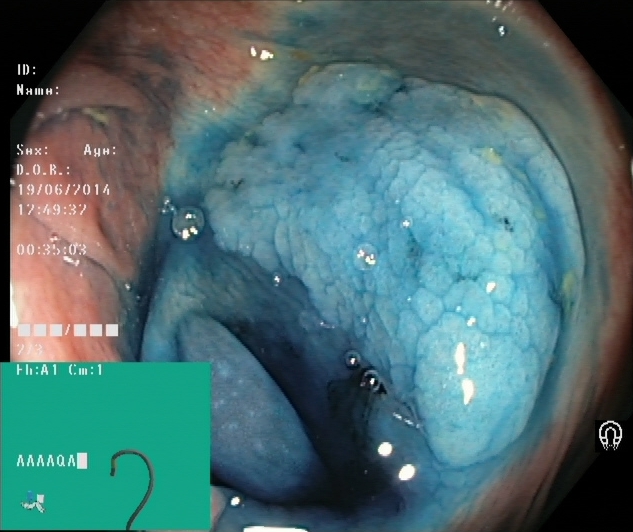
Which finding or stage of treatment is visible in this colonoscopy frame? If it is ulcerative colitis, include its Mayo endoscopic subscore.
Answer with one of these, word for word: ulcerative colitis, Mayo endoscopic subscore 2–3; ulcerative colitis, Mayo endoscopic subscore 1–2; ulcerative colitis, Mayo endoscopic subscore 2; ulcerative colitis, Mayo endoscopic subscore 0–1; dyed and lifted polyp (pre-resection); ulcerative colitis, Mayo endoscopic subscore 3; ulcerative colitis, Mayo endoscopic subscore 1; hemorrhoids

dyed and lifted polyp (pre-resection)